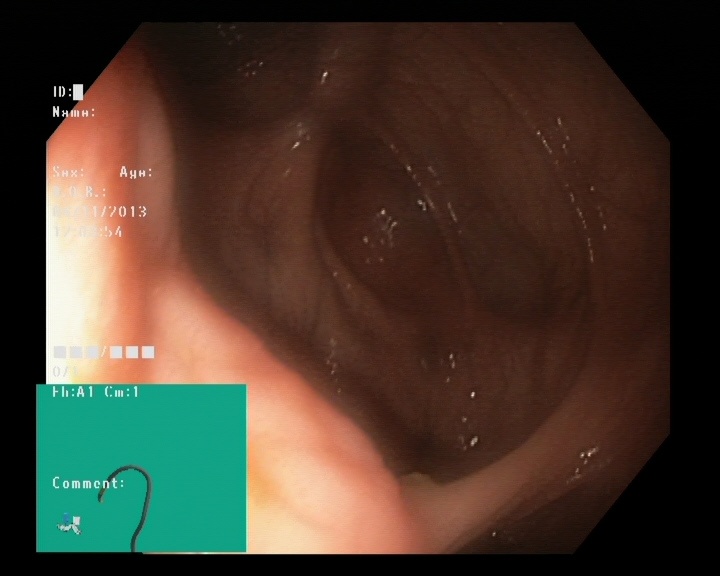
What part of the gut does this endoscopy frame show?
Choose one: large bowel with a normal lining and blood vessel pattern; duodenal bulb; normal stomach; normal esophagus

large bowel with a normal lining and blood vessel pattern